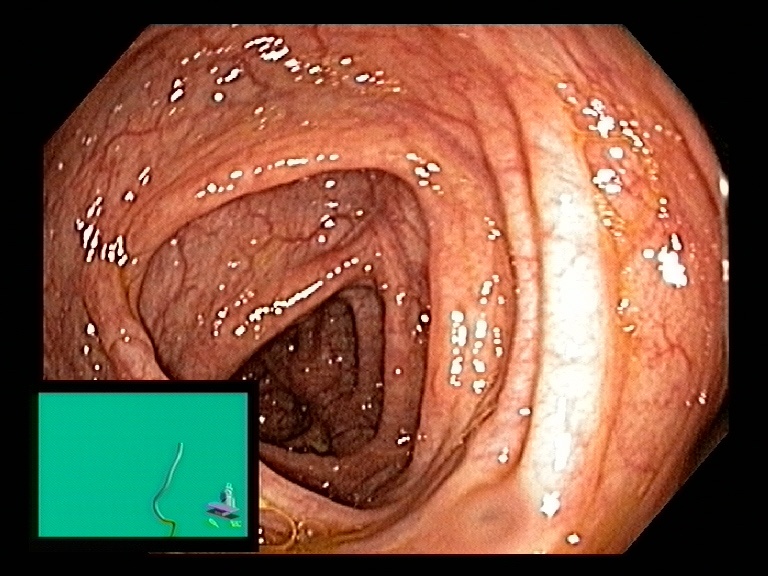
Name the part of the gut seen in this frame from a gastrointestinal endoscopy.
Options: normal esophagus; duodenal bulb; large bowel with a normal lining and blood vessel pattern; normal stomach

large bowel with a normal lining and blood vessel pattern